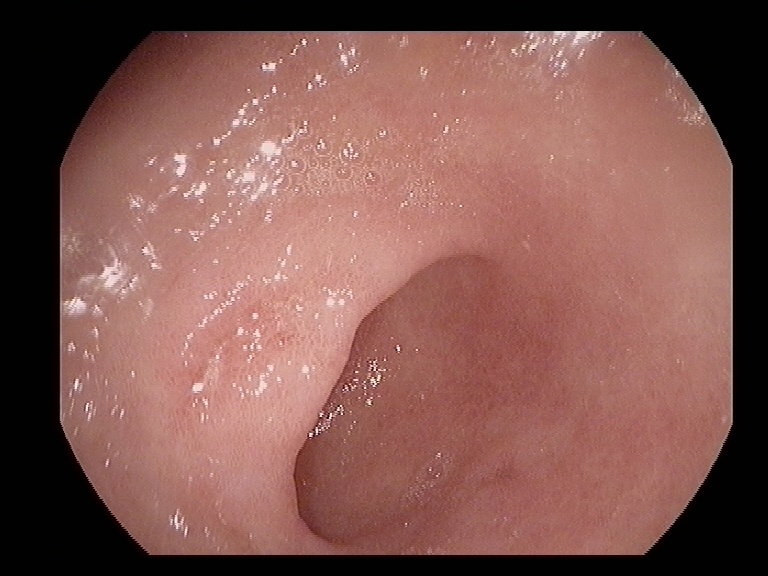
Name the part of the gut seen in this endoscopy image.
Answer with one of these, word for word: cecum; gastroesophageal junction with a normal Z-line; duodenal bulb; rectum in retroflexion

duodenal bulb